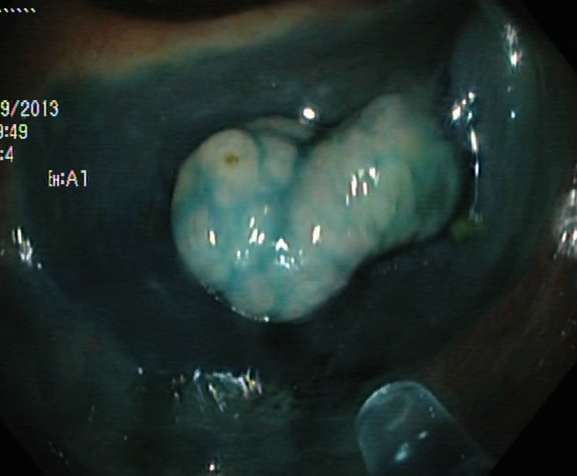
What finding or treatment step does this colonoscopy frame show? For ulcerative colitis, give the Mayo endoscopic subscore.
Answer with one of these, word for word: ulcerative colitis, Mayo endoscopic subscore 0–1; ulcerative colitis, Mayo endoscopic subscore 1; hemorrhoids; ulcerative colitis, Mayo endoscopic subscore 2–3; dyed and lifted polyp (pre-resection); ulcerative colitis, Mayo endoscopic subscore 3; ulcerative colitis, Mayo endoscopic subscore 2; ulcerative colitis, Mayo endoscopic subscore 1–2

dyed and lifted polyp (pre-resection)